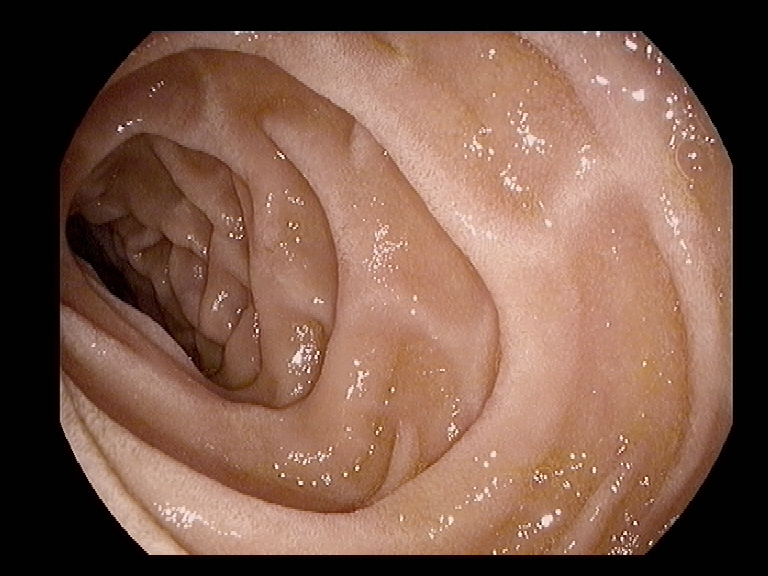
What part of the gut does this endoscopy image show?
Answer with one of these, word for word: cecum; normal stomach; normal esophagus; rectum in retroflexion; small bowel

small bowel